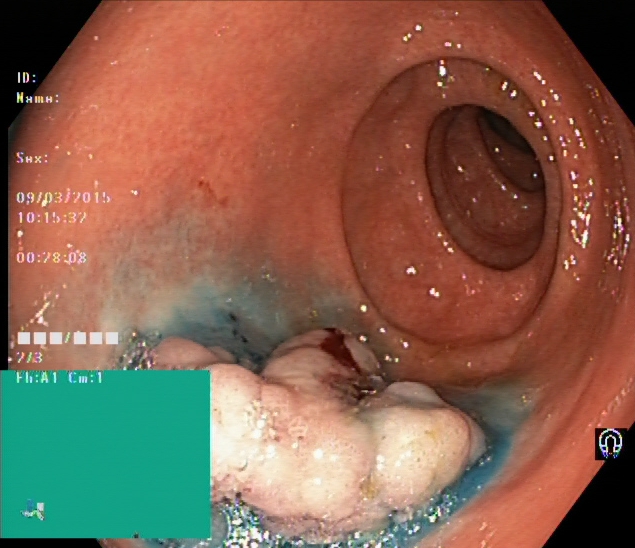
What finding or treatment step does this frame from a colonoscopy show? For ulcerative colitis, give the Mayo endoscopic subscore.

dyed and lifted polyp (pre-resection)